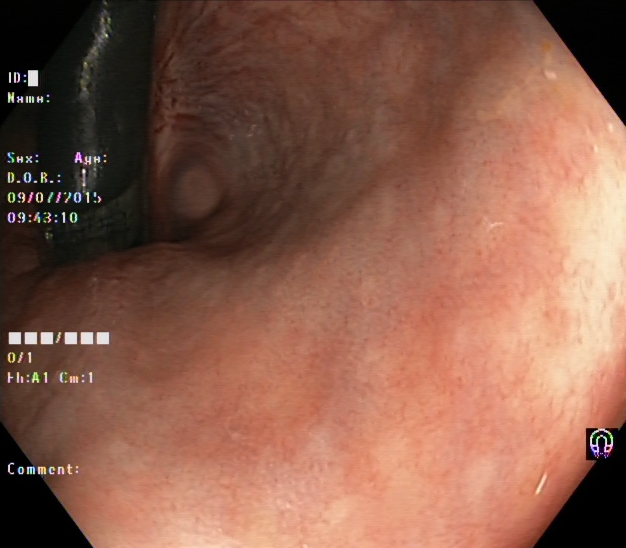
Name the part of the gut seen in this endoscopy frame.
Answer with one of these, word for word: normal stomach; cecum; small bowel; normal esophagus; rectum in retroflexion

rectum in retroflexion